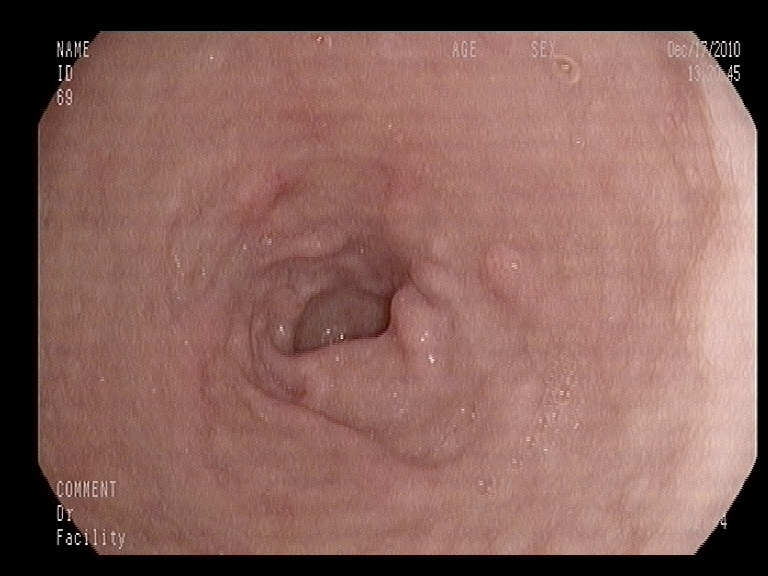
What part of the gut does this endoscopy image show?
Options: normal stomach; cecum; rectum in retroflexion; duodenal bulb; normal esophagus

duodenal bulb